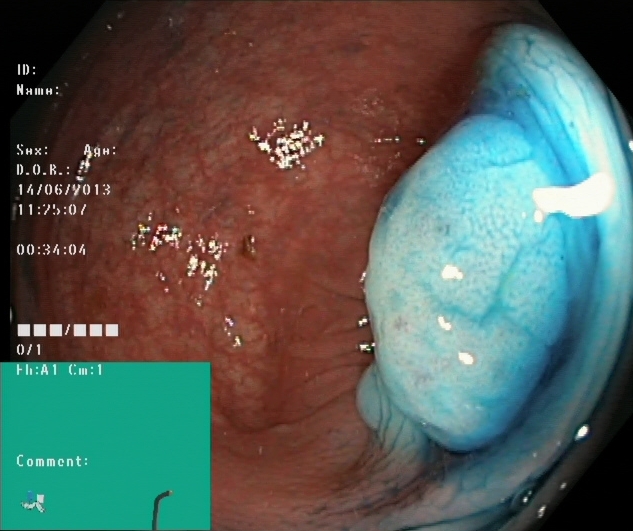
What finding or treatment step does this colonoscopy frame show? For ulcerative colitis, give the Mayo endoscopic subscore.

dyed and lifted polyp (pre-resection)